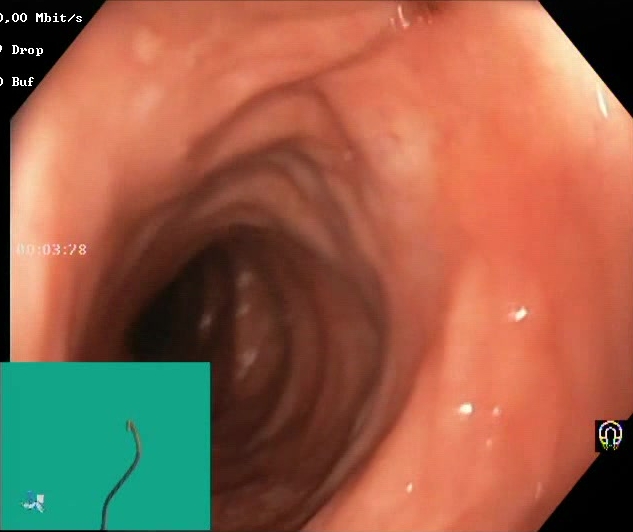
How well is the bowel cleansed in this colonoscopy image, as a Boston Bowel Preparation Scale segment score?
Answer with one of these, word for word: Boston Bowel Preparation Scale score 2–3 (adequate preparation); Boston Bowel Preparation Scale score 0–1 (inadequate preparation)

Boston Bowel Preparation Scale score 2–3 (adequate preparation)